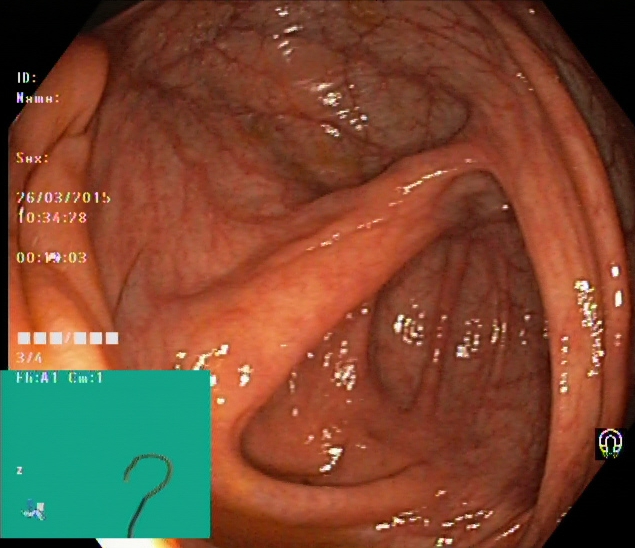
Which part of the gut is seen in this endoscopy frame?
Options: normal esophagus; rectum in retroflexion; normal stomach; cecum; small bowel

cecum